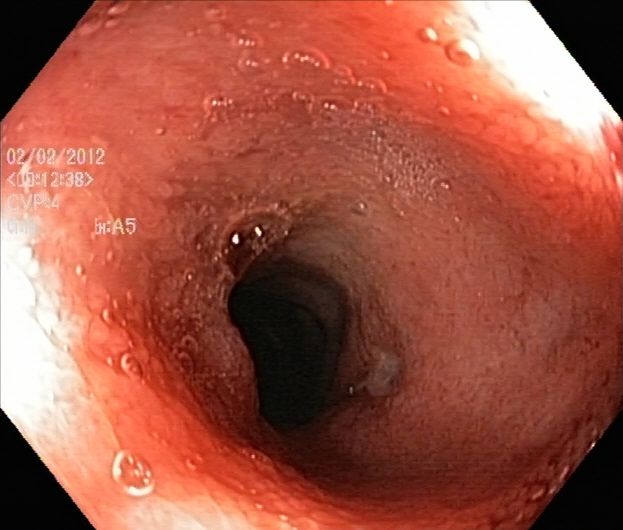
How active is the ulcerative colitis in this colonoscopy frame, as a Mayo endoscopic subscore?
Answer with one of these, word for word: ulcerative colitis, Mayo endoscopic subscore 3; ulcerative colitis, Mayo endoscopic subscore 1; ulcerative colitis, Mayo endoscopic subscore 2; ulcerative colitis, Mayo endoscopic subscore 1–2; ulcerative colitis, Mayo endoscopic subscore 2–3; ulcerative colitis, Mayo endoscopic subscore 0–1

ulcerative colitis, Mayo endoscopic subscore 2